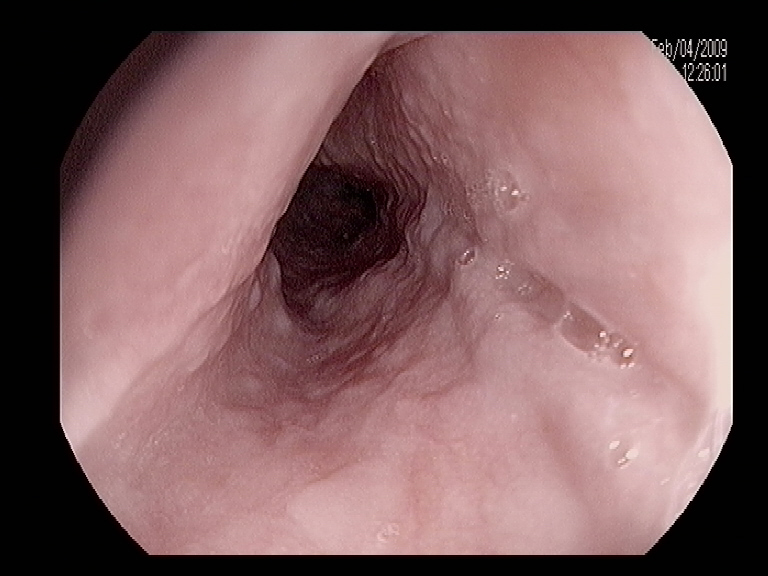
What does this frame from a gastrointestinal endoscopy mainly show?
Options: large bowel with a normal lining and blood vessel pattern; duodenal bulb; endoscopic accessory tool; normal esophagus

normal esophagus